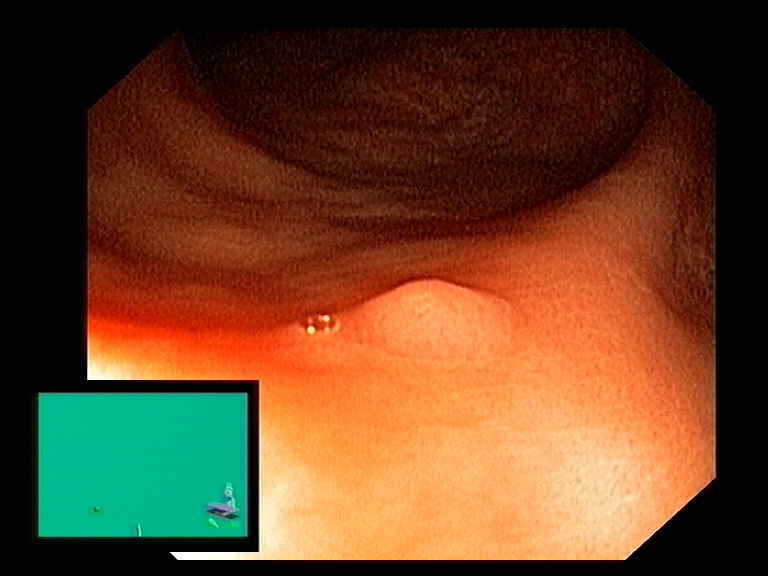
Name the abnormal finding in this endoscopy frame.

colon polyp